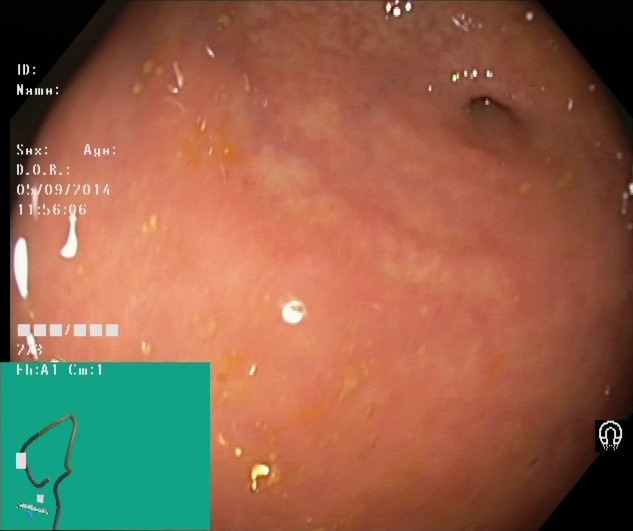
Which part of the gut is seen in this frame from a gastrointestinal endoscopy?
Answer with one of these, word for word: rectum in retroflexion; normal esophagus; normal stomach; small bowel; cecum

cecum